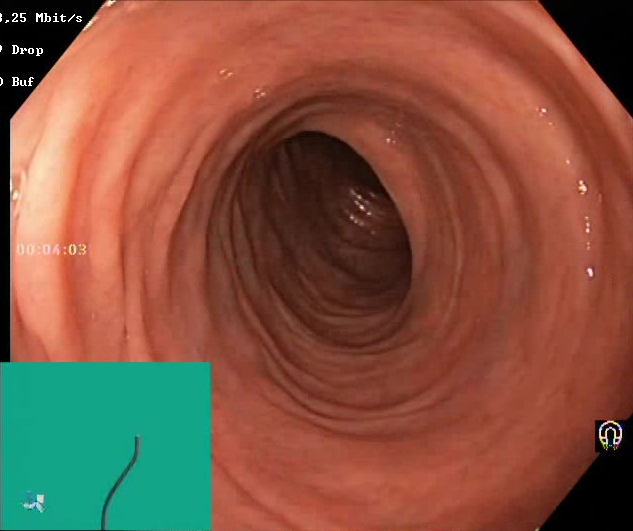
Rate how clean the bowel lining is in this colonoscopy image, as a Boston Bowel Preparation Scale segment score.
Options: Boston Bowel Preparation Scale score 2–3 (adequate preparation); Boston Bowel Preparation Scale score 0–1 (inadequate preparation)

Boston Bowel Preparation Scale score 2–3 (adequate preparation)